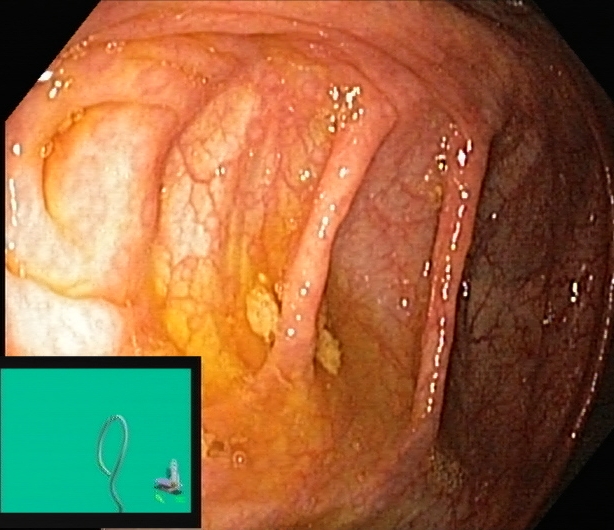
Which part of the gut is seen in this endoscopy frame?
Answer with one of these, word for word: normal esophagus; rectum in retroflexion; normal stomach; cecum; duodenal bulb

cecum